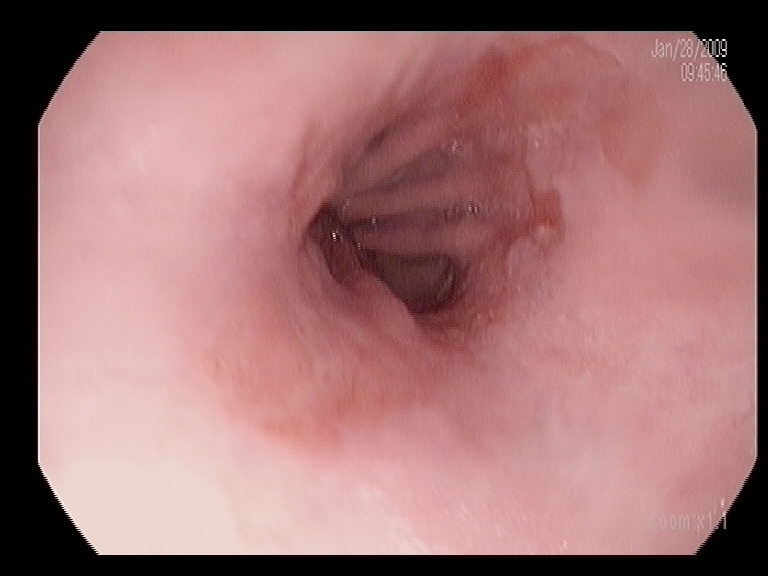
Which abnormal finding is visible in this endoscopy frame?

esophagitis